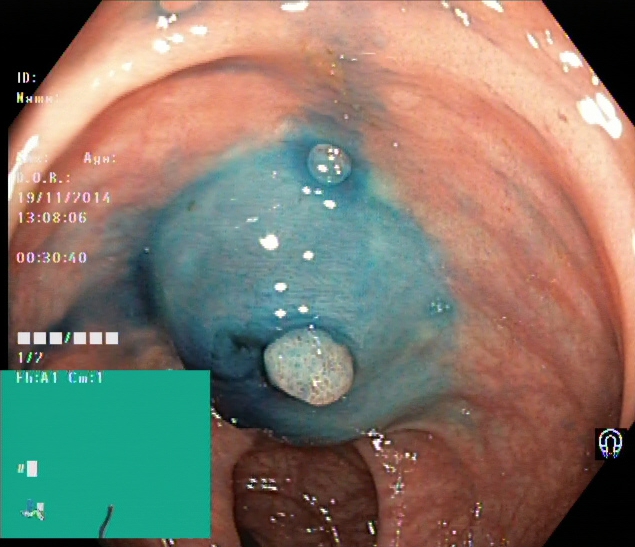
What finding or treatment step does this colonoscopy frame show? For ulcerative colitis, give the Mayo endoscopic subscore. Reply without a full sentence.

dyed and lifted polyp (pre-resection)